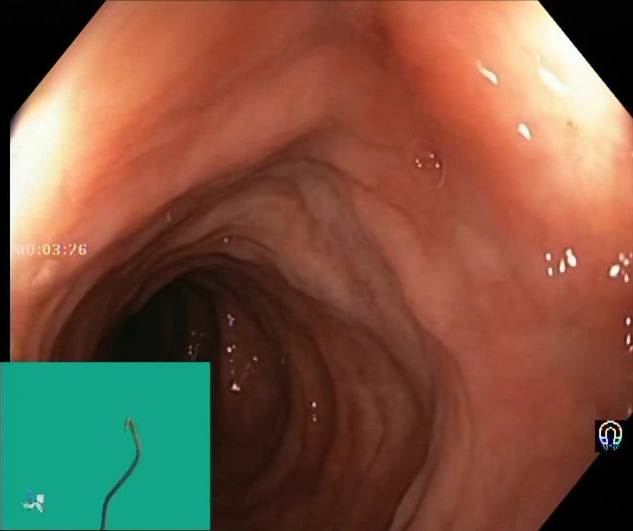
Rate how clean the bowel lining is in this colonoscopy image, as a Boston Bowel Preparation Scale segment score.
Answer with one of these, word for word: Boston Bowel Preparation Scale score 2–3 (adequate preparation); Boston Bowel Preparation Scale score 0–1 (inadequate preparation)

Boston Bowel Preparation Scale score 2–3 (adequate preparation)